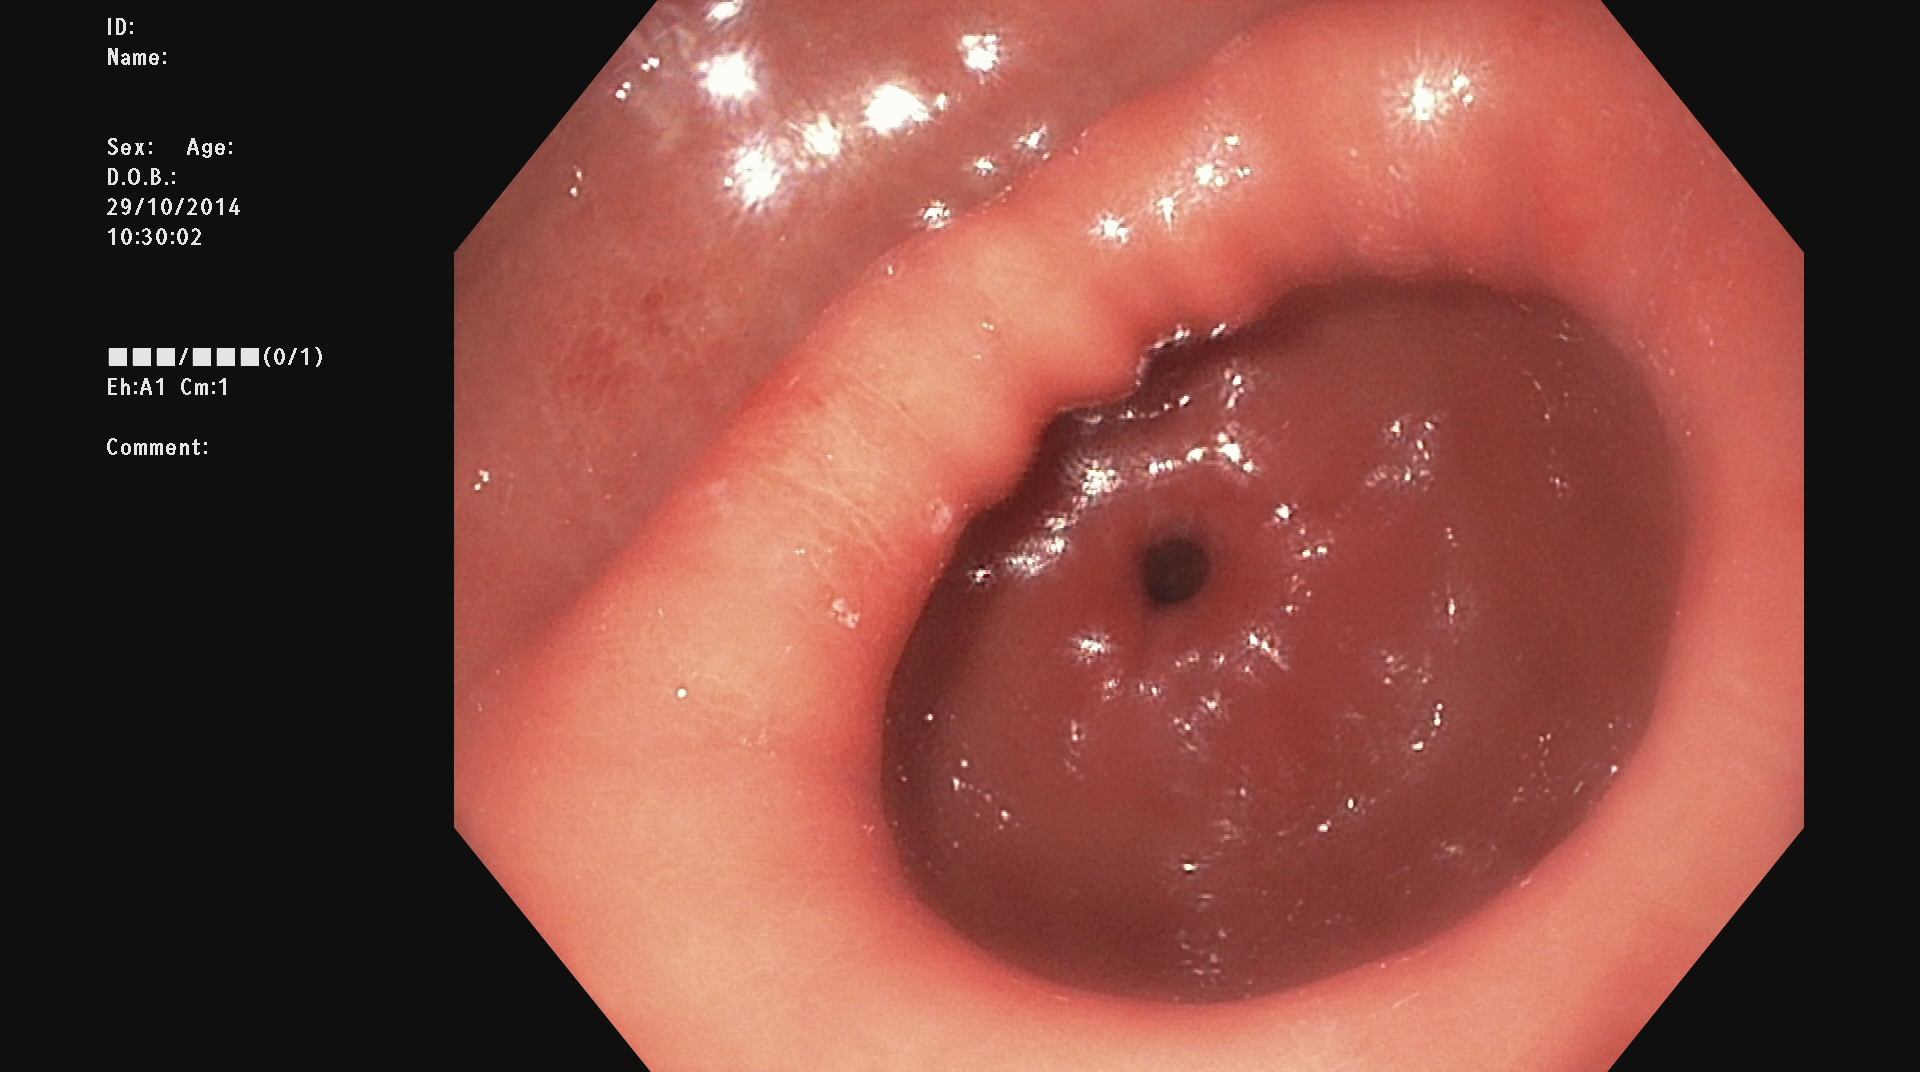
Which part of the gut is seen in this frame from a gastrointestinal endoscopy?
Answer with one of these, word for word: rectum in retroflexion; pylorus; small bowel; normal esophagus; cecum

pylorus